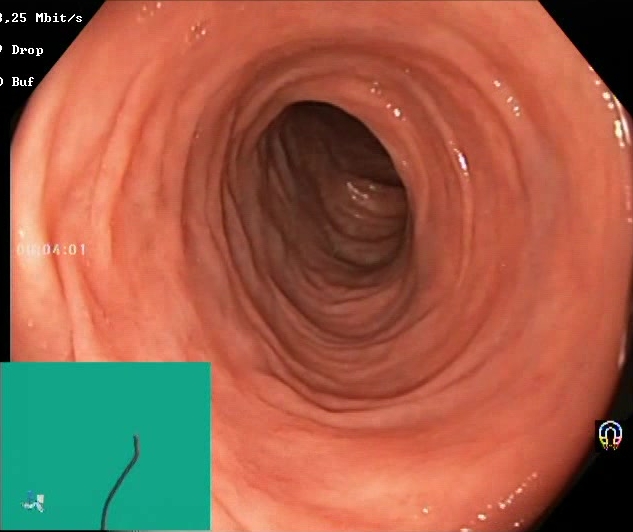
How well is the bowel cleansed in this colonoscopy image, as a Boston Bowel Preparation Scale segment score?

Boston Bowel Preparation Scale score 2–3 (adequate preparation)